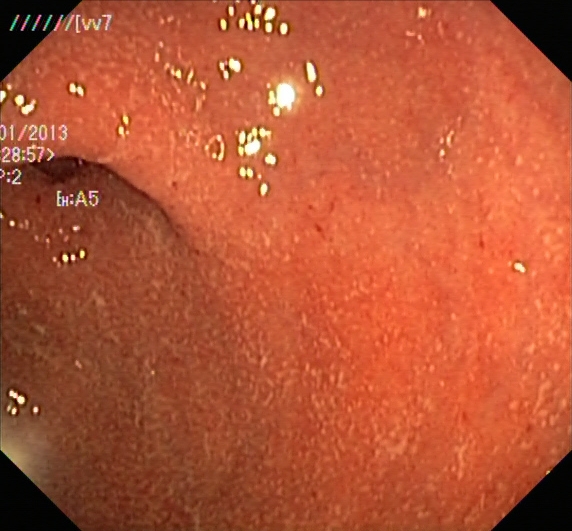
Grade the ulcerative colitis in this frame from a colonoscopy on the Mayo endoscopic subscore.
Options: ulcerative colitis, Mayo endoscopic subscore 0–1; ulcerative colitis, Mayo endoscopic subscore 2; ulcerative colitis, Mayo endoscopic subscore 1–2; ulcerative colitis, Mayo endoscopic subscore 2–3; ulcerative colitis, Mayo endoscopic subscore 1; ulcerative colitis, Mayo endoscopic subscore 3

ulcerative colitis, Mayo endoscopic subscore 2